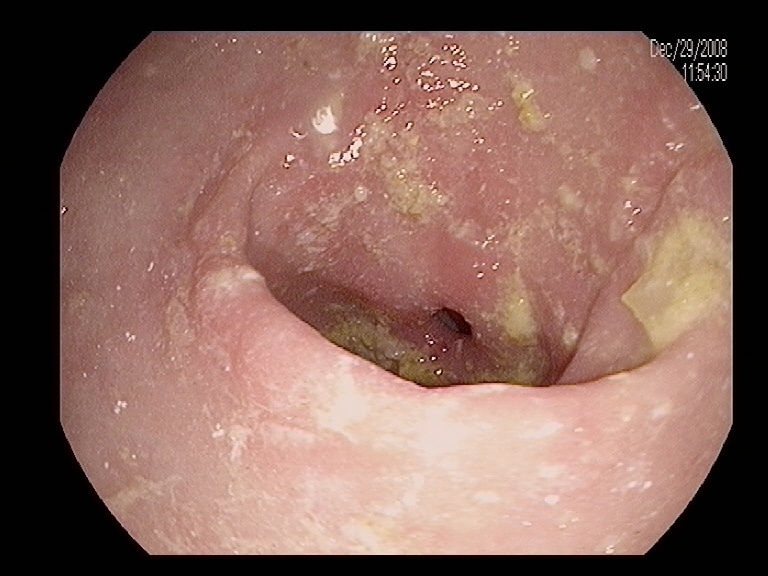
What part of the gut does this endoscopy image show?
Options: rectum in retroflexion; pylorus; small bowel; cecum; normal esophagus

pylorus